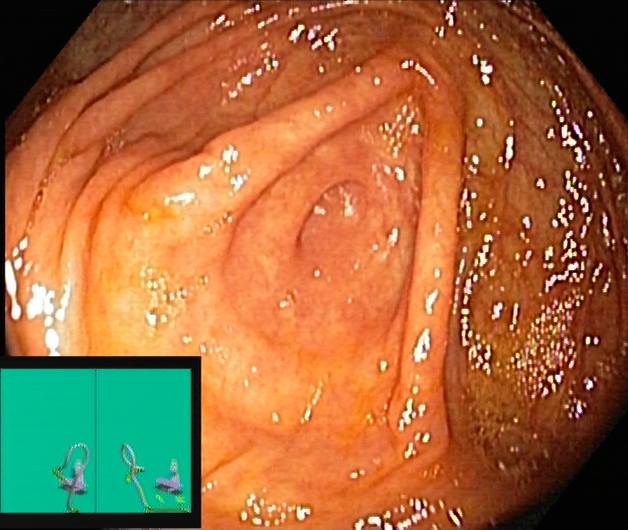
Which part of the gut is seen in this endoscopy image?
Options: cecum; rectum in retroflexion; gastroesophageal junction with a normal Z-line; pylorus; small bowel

cecum